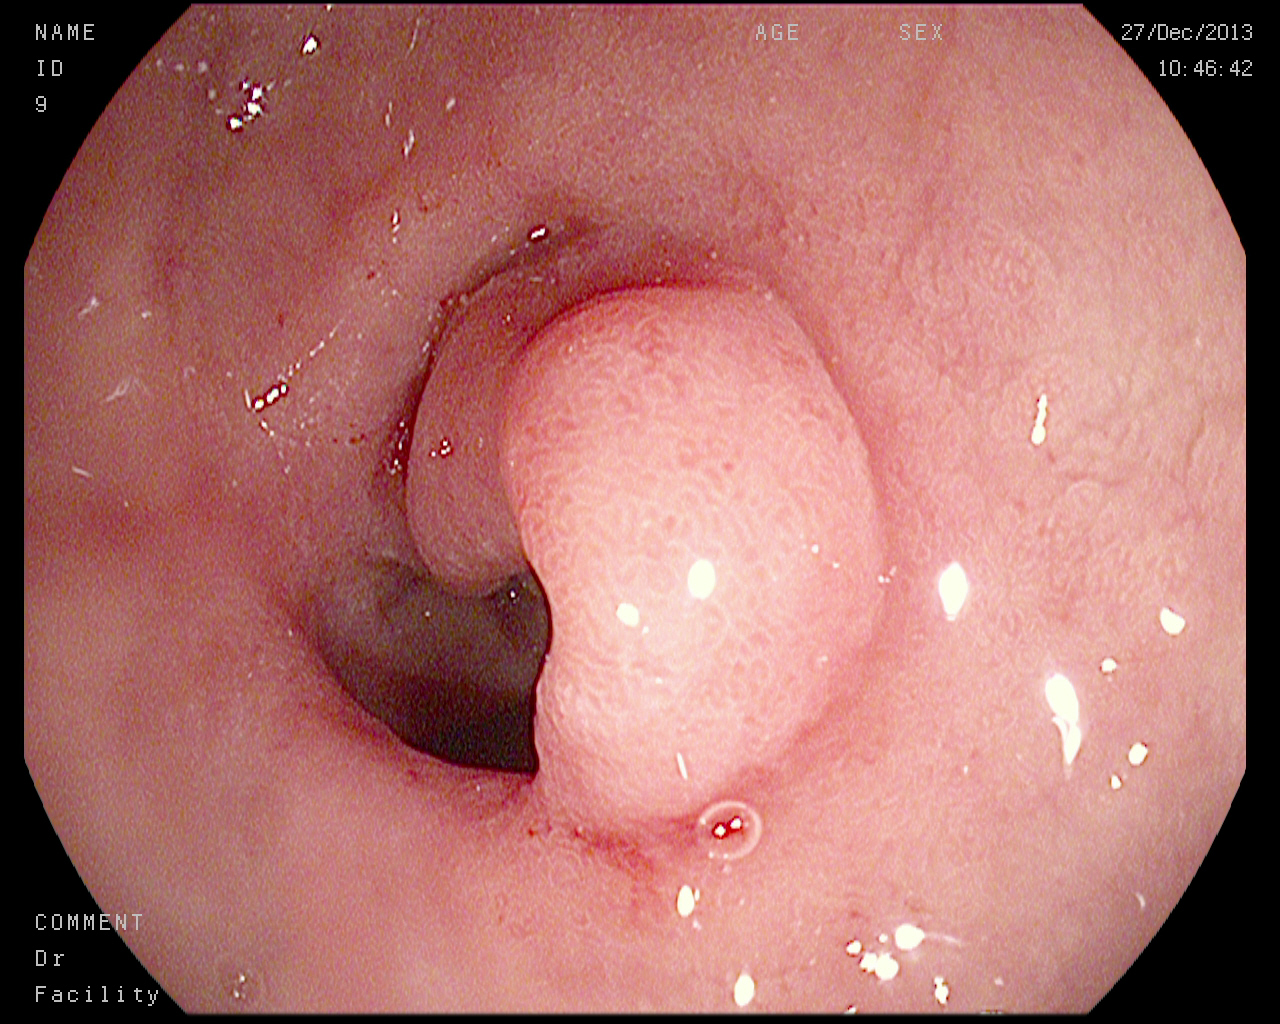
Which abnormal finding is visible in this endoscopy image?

gastric polyp